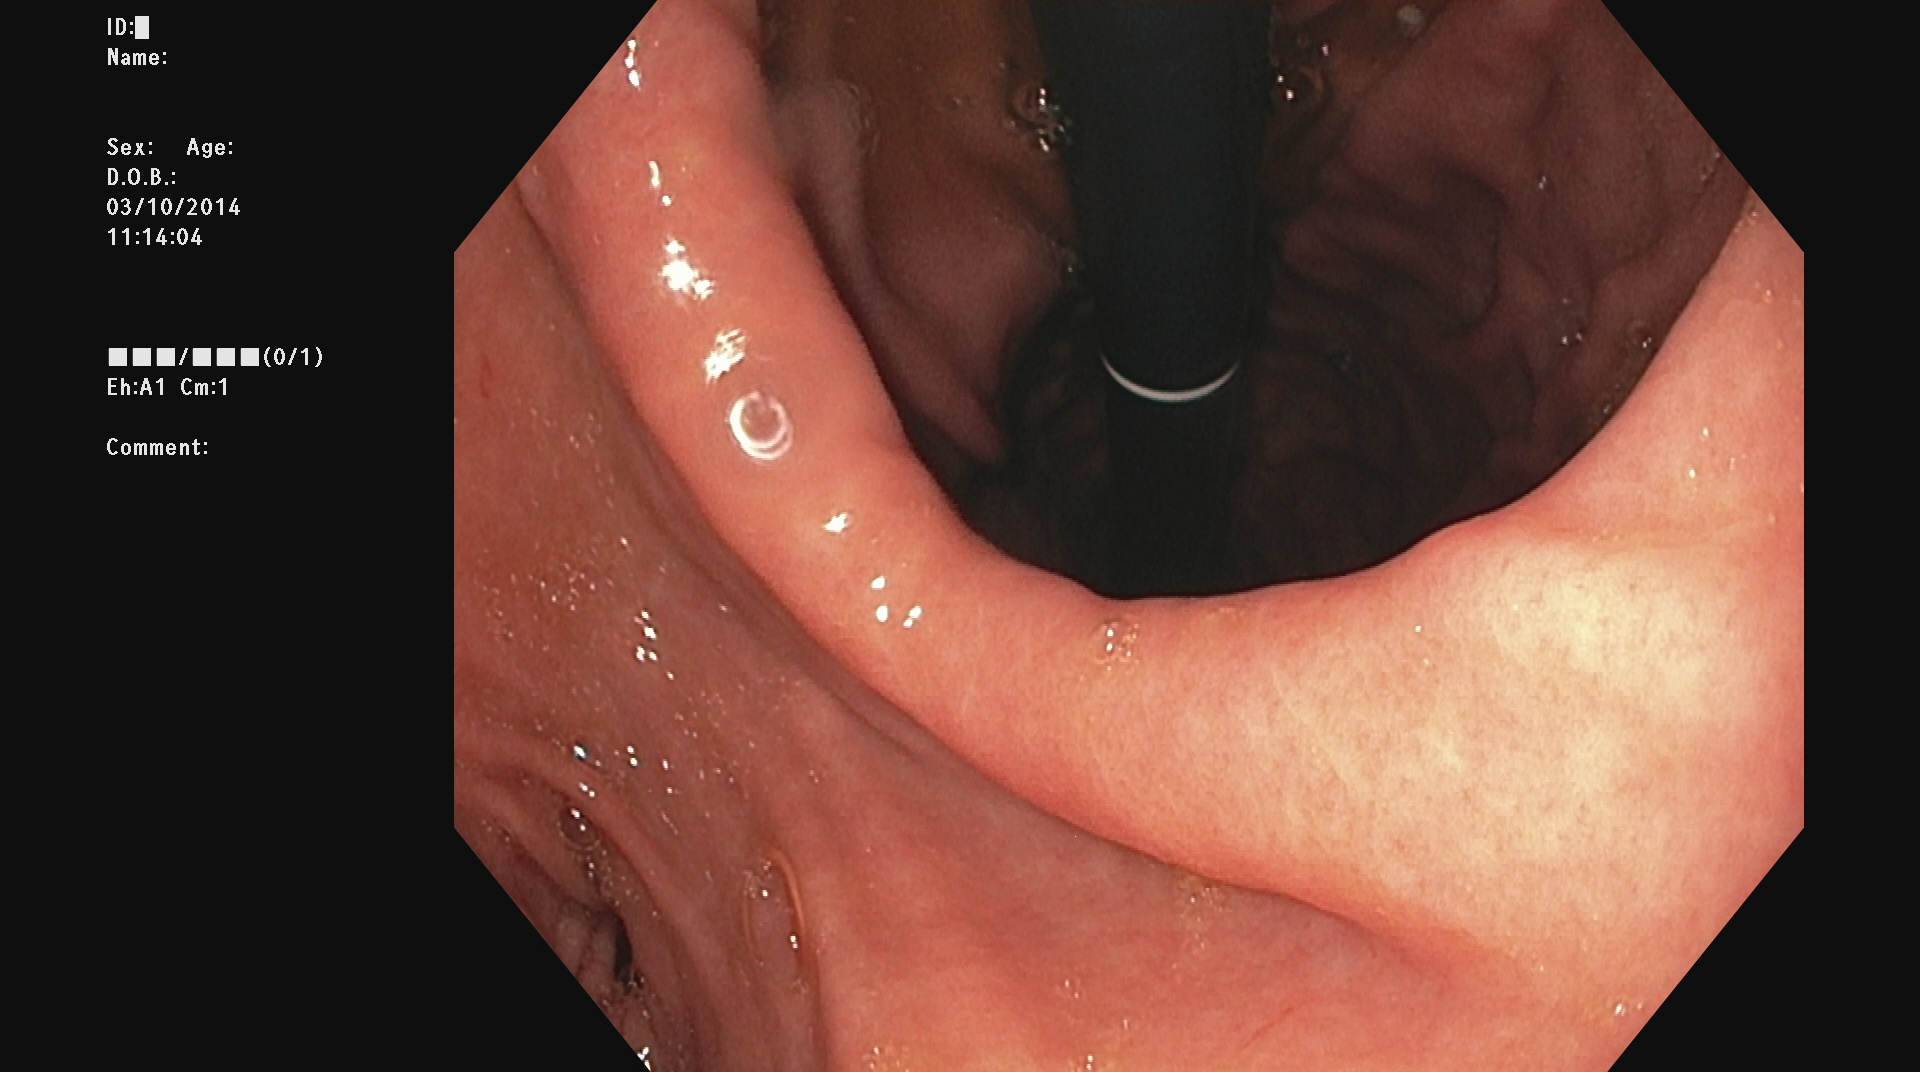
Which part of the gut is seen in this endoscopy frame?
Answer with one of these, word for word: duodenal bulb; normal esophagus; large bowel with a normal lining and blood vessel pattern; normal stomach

normal stomach